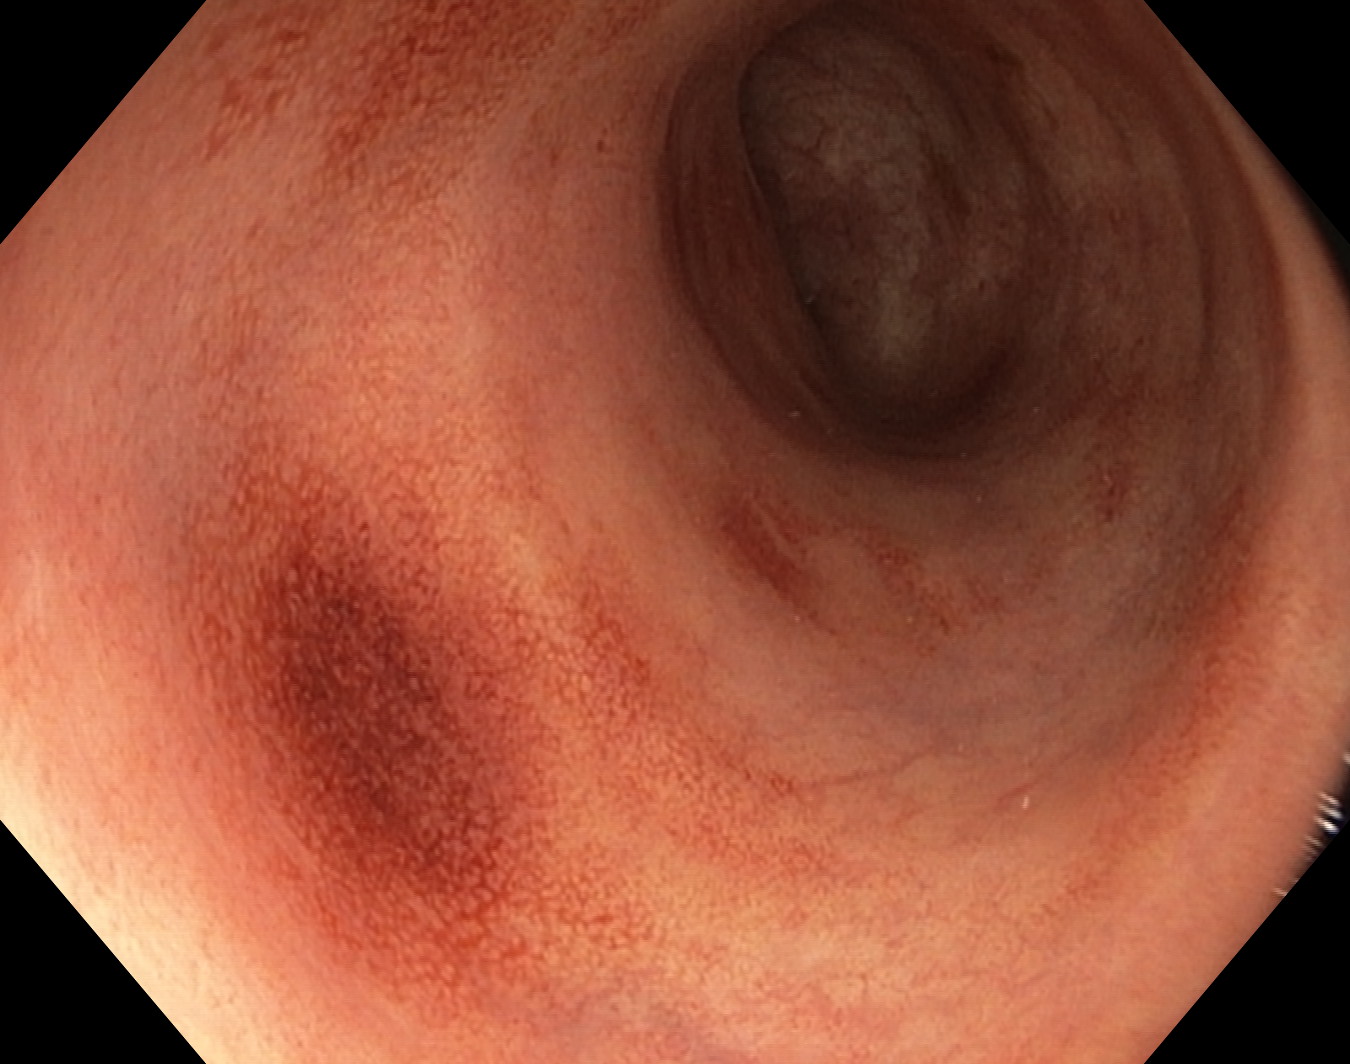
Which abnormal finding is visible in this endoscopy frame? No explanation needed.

erythema